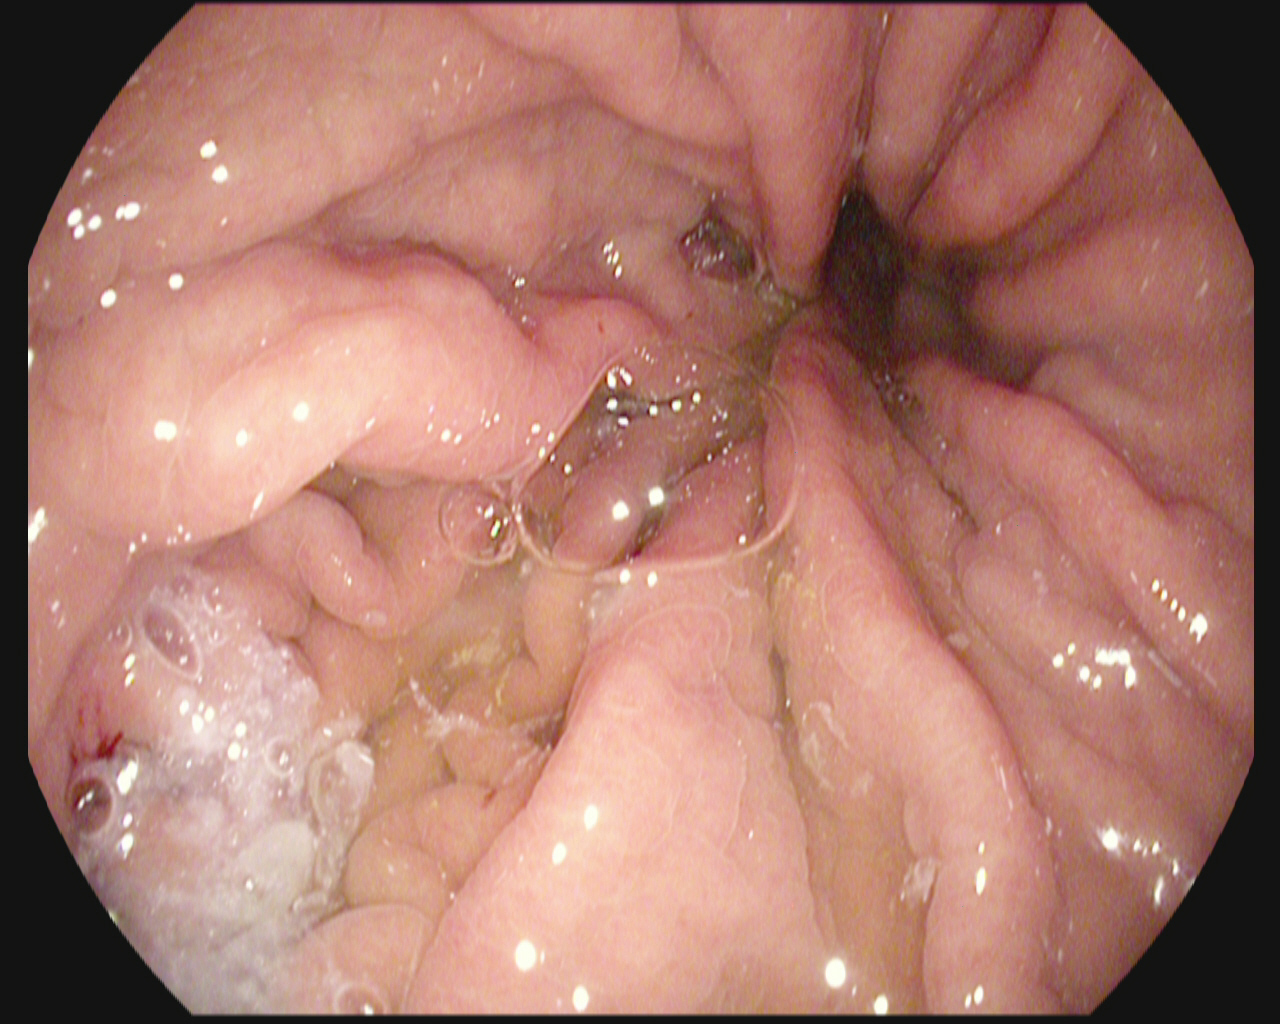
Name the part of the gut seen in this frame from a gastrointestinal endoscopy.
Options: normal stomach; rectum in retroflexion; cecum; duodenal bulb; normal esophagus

normal stomach